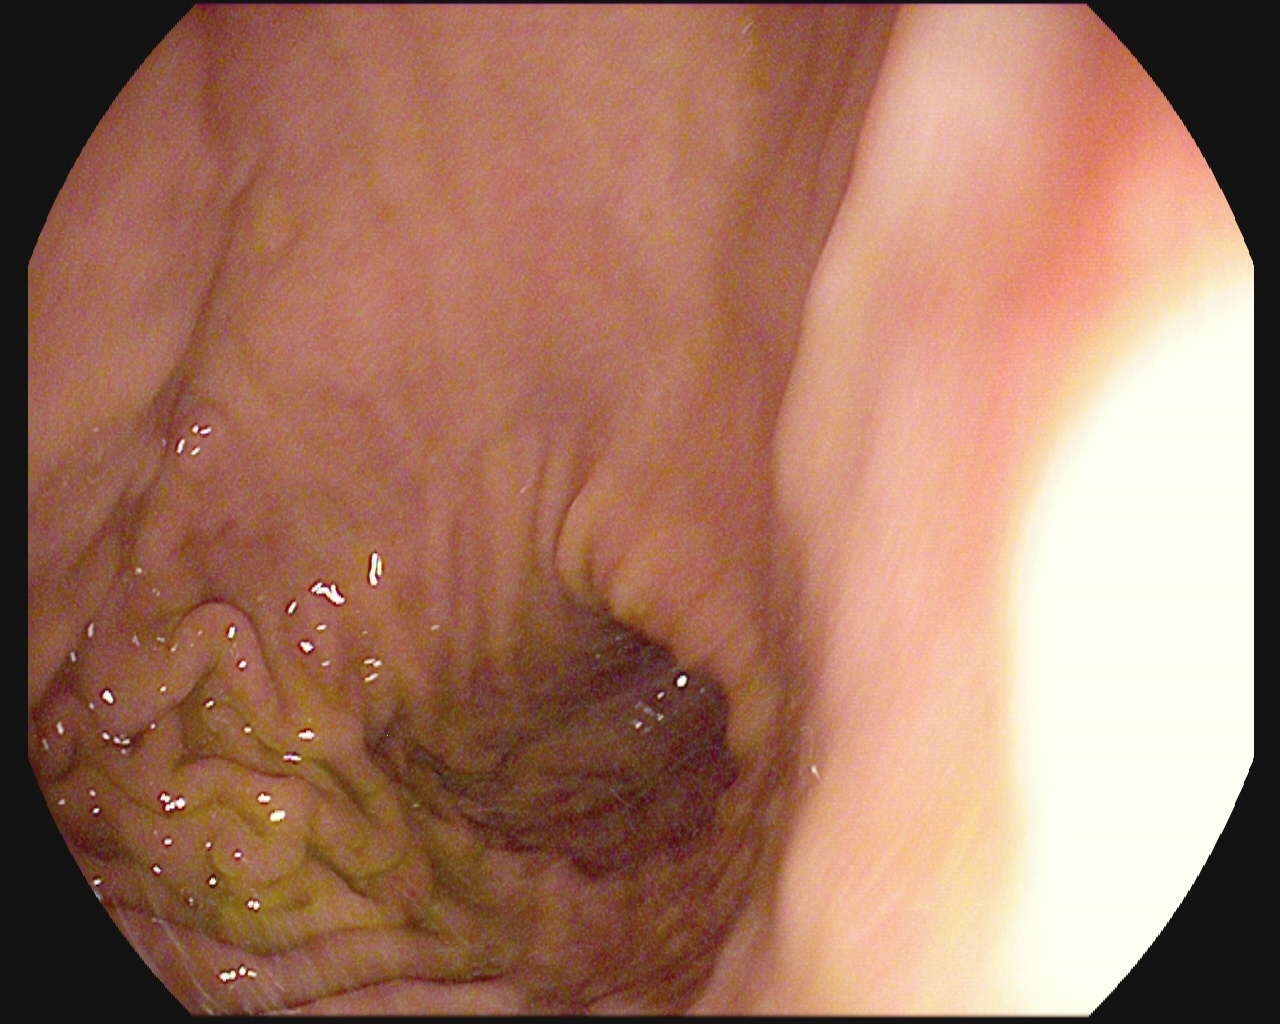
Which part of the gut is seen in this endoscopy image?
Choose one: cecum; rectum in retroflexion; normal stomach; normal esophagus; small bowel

normal stomach